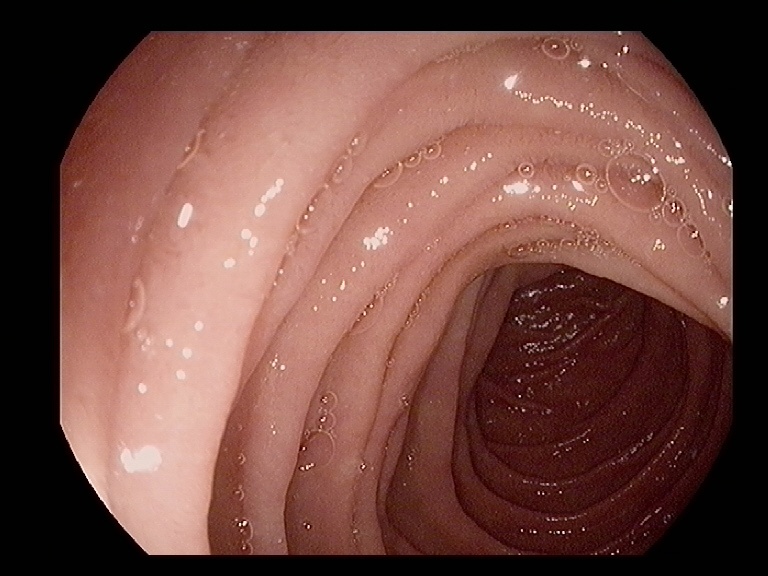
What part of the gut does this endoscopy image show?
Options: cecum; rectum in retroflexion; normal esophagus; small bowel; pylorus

small bowel